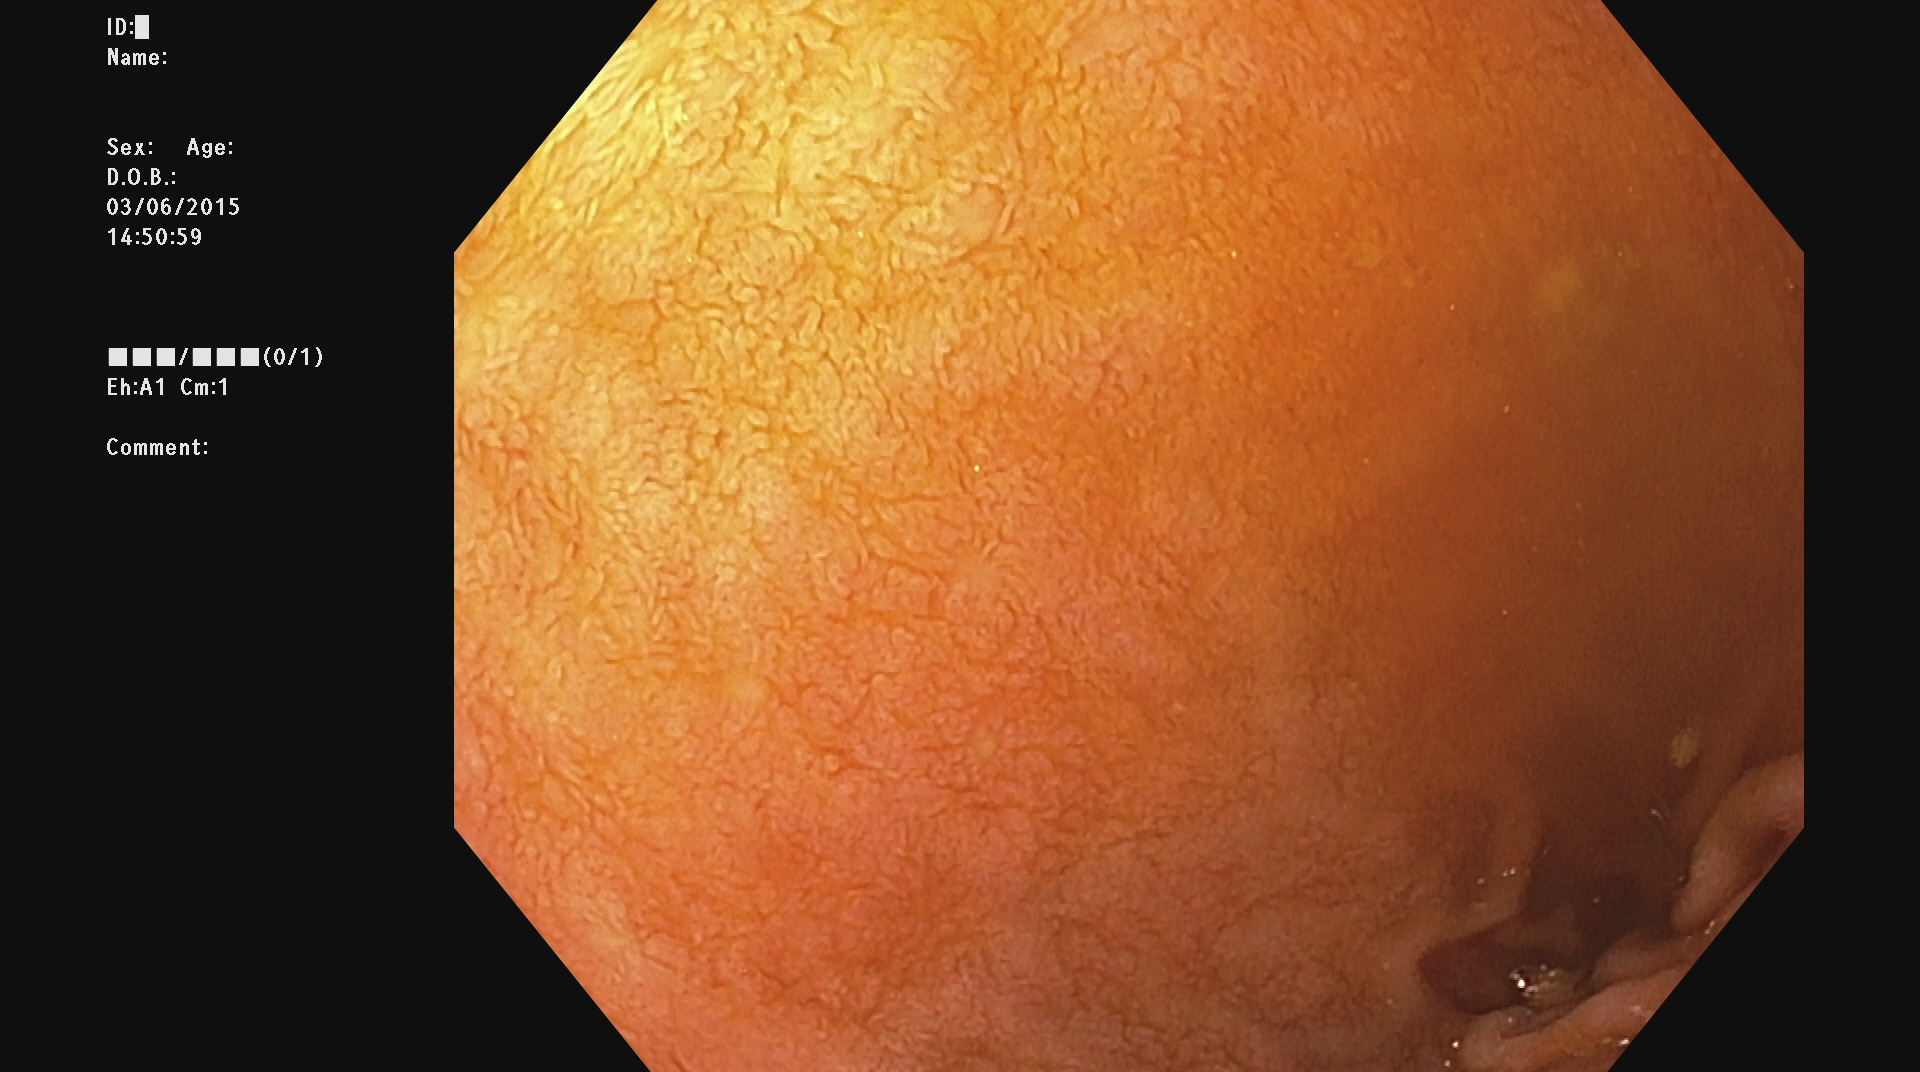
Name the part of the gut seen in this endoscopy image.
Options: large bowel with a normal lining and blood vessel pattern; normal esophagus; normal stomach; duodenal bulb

duodenal bulb